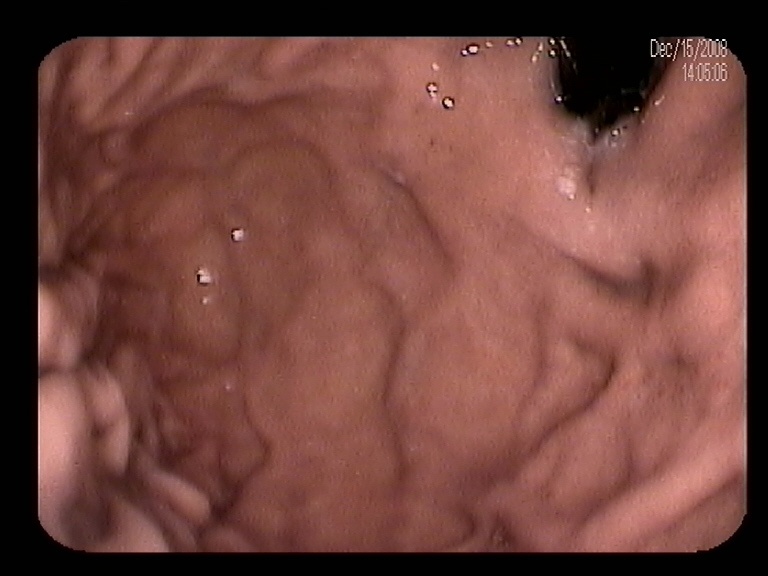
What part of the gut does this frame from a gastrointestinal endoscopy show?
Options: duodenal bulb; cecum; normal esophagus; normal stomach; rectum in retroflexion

normal stomach